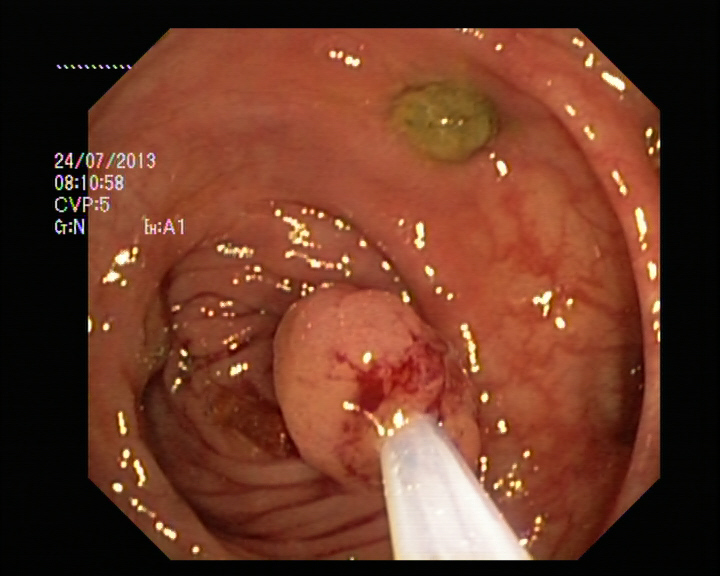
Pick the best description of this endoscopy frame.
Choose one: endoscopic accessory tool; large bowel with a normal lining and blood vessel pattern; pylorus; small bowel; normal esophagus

endoscopic accessory tool